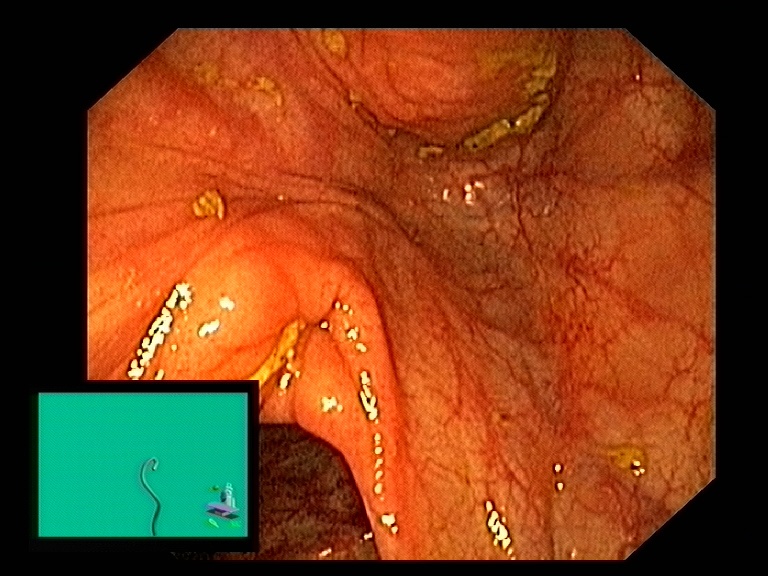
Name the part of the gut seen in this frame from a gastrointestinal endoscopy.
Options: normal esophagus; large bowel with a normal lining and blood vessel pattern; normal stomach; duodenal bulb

large bowel with a normal lining and blood vessel pattern